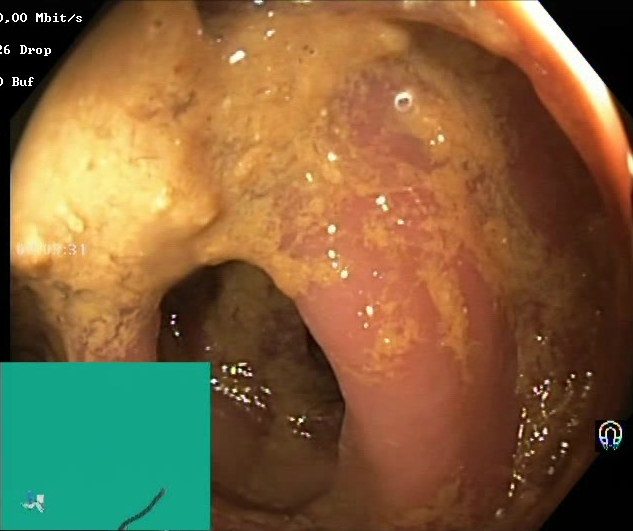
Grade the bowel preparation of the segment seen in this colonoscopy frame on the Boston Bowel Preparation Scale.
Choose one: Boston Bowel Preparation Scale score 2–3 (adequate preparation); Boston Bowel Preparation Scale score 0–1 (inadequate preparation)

Boston Bowel Preparation Scale score 0–1 (inadequate preparation)